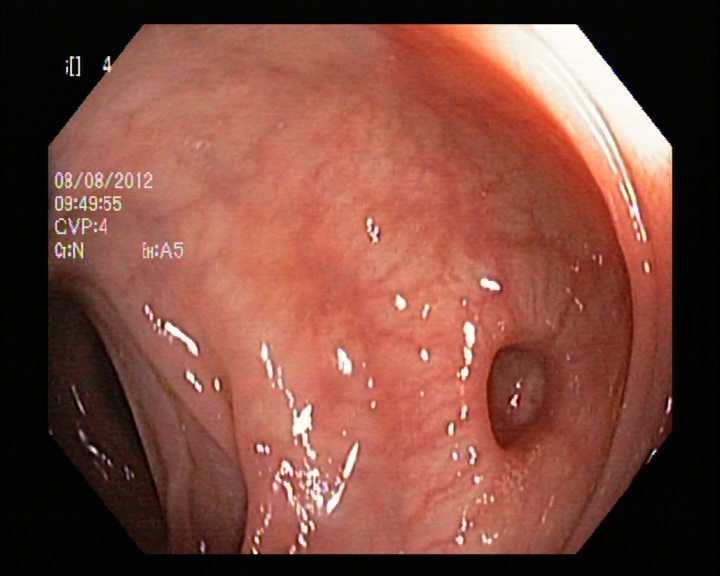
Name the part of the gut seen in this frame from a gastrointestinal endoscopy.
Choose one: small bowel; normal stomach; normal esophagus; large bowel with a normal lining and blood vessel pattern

large bowel with a normal lining and blood vessel pattern